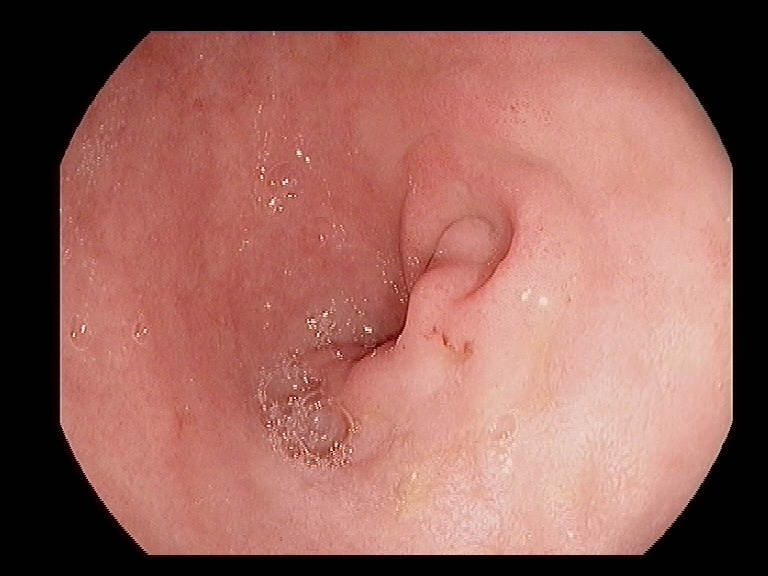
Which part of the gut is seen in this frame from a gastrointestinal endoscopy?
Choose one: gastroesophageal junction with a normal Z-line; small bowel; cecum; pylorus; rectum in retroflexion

pylorus